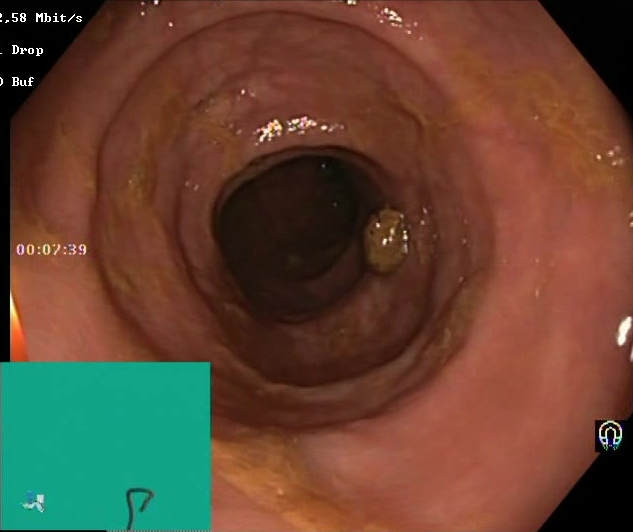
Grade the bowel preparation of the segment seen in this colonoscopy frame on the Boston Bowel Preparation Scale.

Boston Bowel Preparation Scale score 2–3 (adequate preparation)